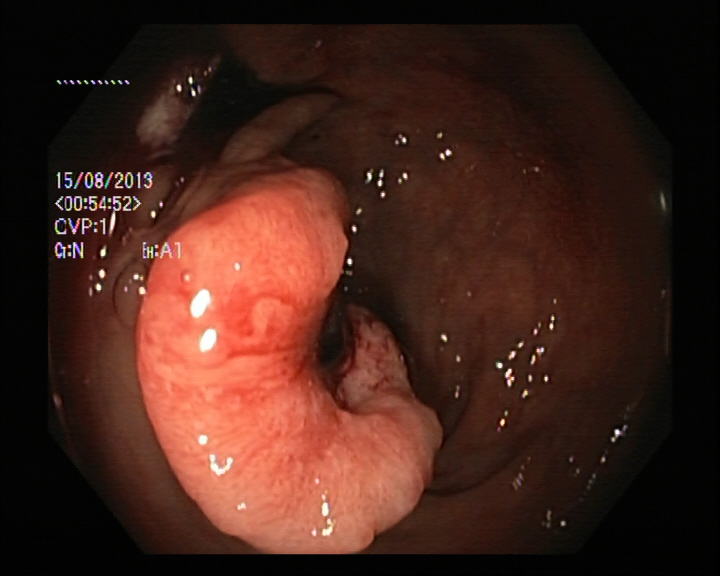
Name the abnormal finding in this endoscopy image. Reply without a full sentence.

colorectal cancer